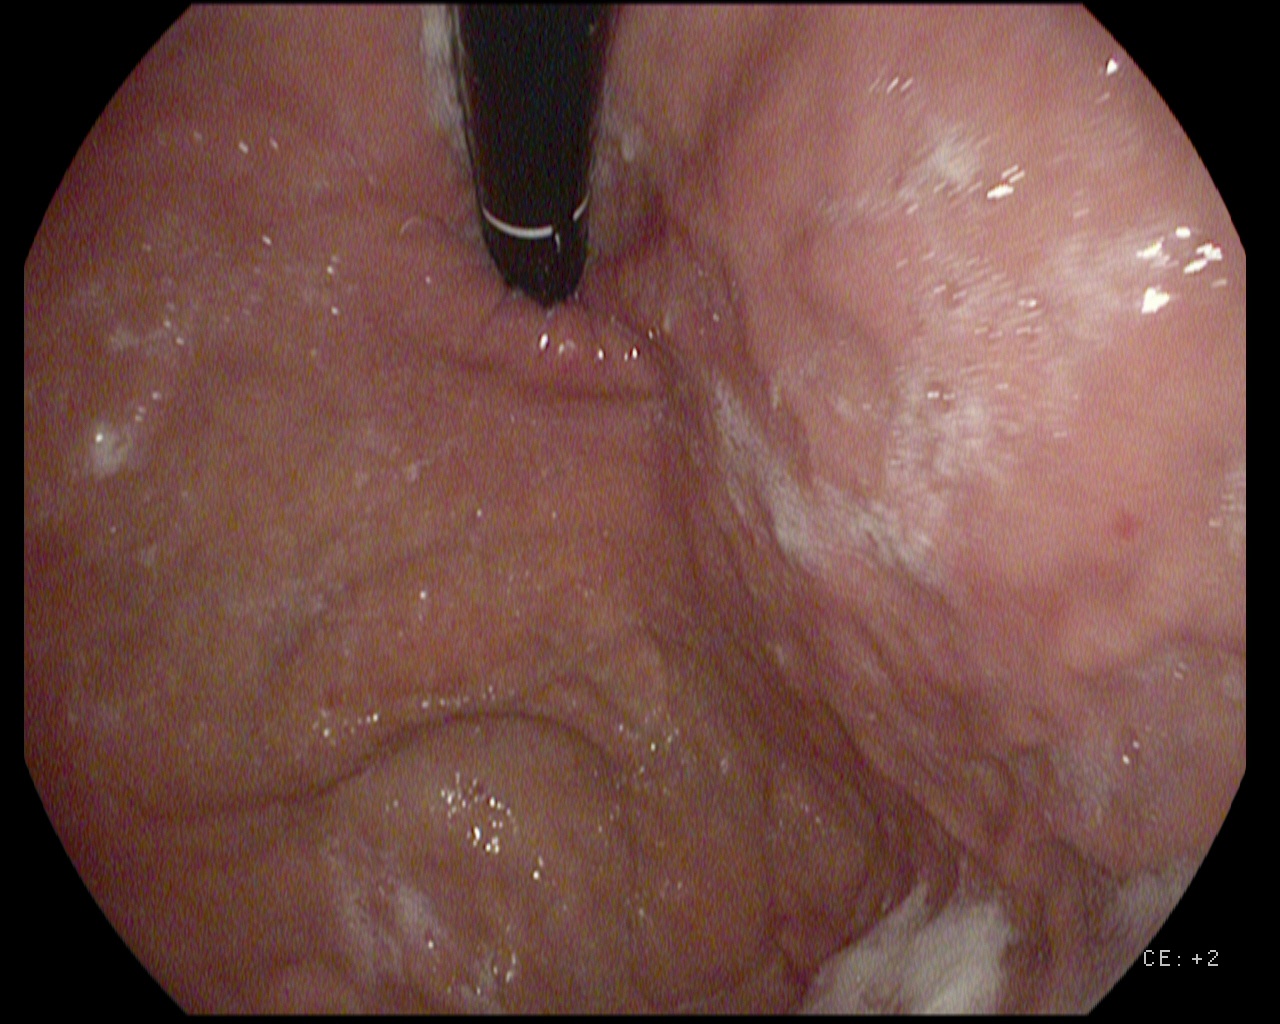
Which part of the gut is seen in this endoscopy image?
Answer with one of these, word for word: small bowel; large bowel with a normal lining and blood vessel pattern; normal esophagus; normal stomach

normal stomach